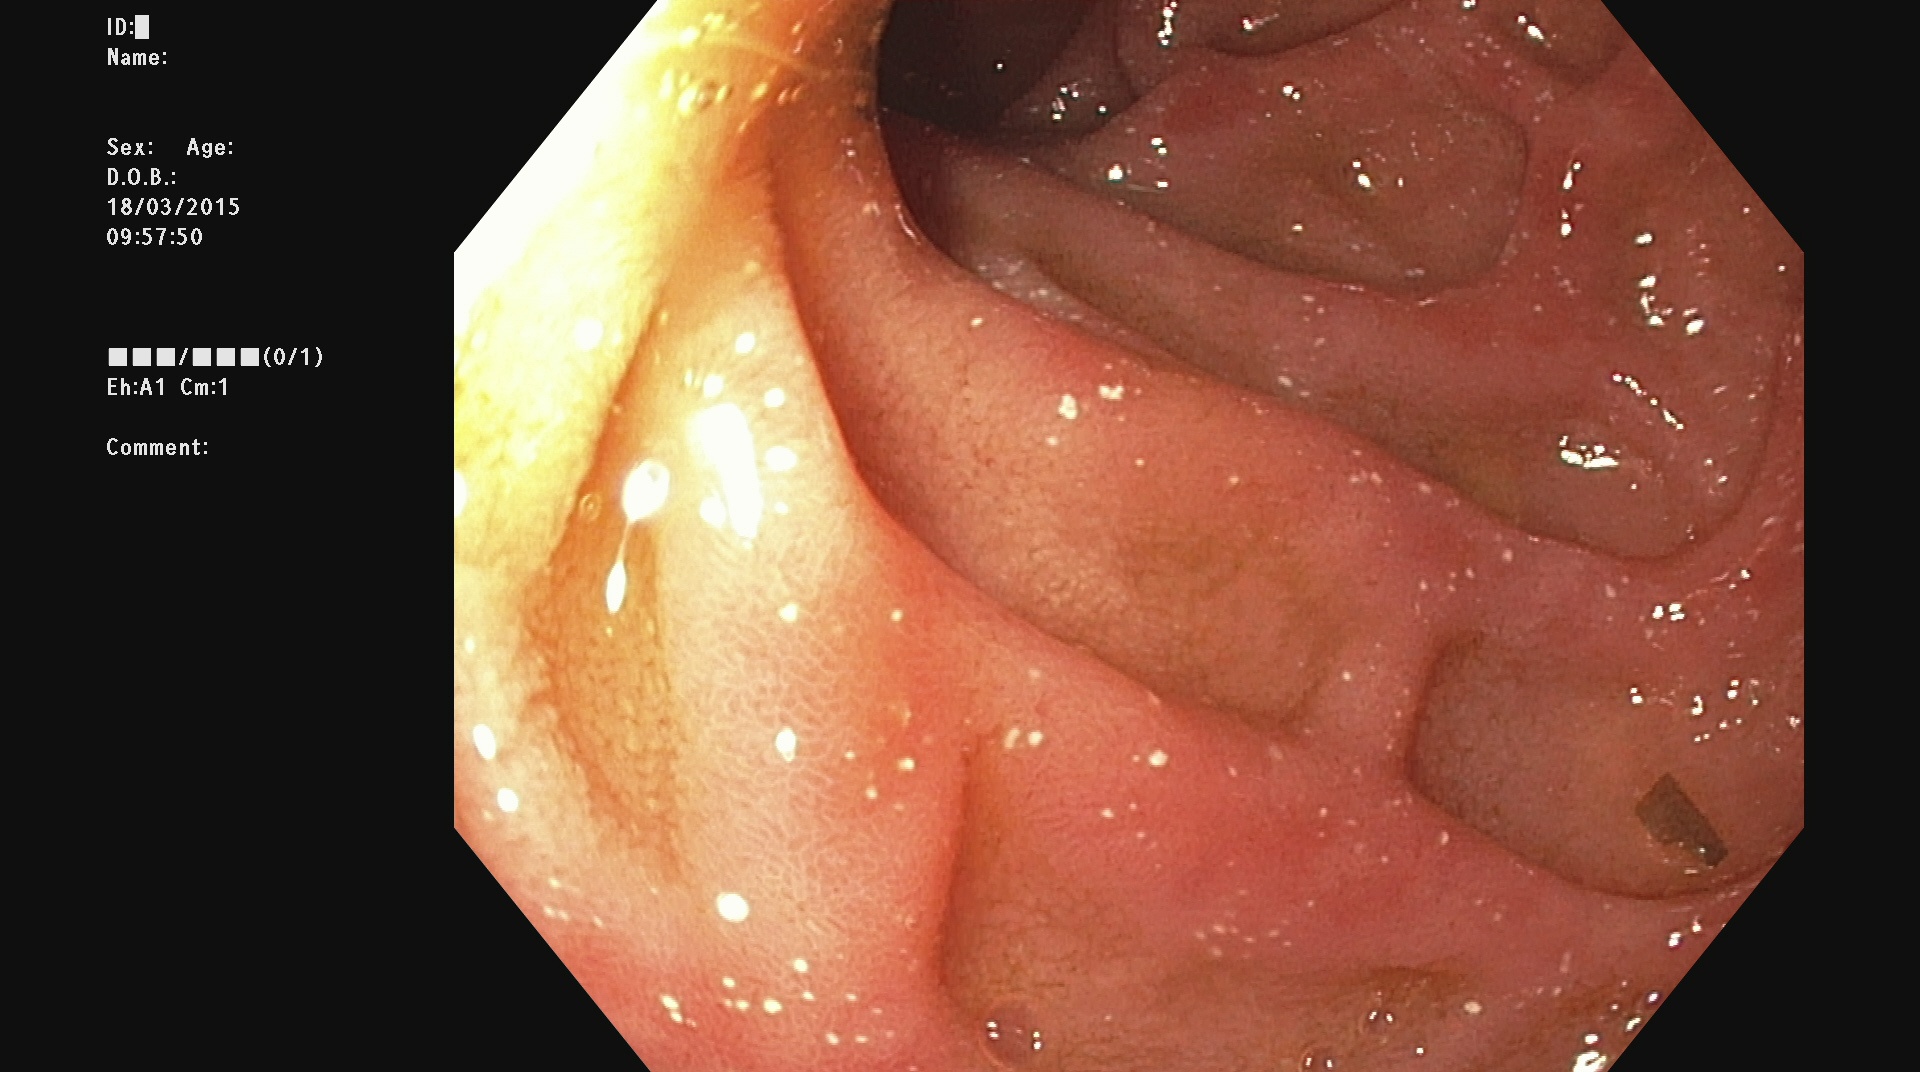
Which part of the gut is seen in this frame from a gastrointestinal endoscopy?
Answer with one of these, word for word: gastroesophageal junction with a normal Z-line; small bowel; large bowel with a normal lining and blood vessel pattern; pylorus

small bowel